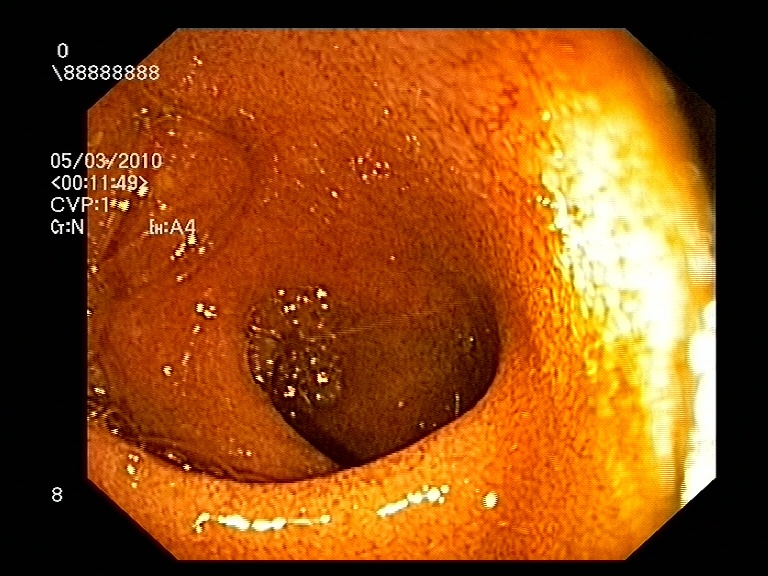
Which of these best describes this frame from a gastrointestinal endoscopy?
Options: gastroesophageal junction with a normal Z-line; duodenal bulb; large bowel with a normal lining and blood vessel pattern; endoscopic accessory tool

large bowel with a normal lining and blood vessel pattern